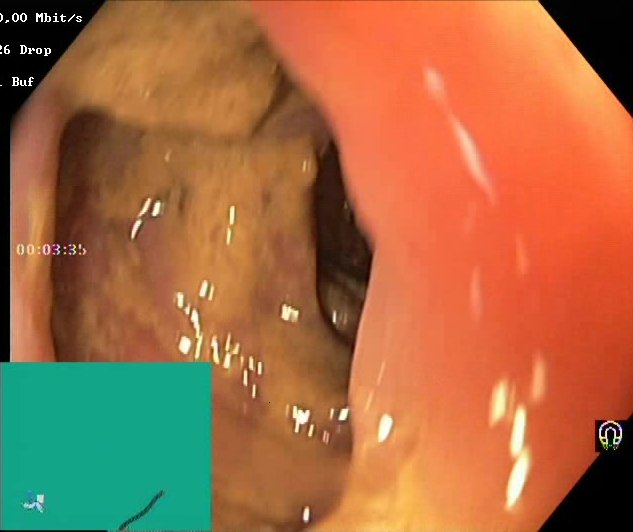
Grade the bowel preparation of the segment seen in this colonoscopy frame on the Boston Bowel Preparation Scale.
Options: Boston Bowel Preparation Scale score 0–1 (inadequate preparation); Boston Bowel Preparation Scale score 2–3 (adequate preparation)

Boston Bowel Preparation Scale score 0–1 (inadequate preparation)